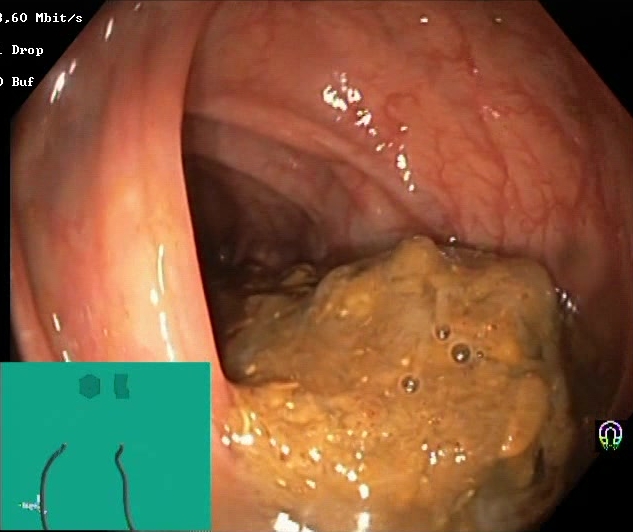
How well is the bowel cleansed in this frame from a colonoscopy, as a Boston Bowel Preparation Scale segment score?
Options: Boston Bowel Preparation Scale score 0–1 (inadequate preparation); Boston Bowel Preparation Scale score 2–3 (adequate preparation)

Boston Bowel Preparation Scale score 0–1 (inadequate preparation)